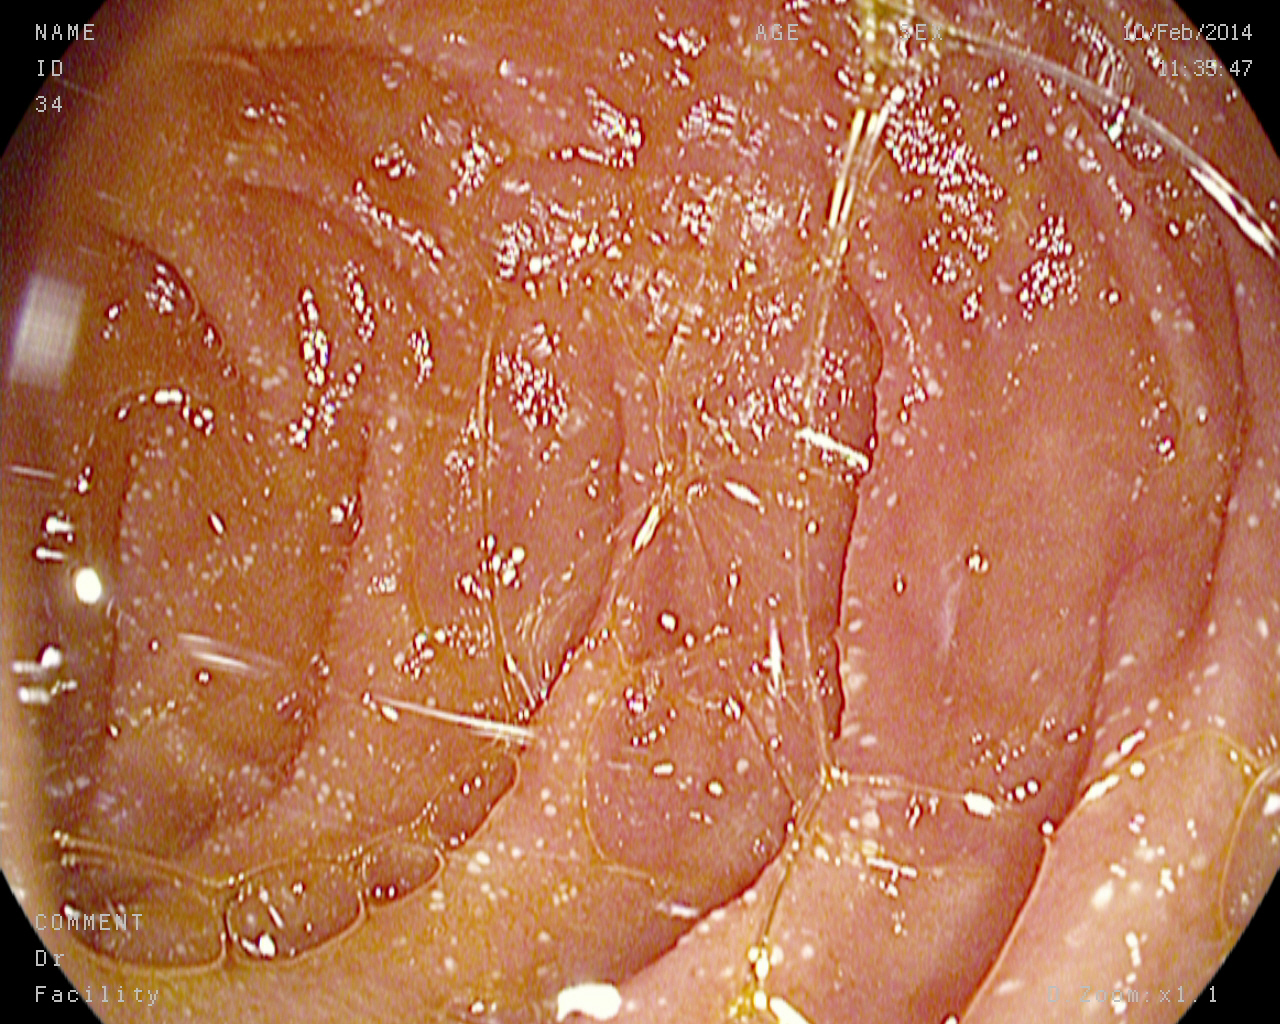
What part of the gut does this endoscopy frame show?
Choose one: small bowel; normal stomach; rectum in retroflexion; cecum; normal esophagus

small bowel